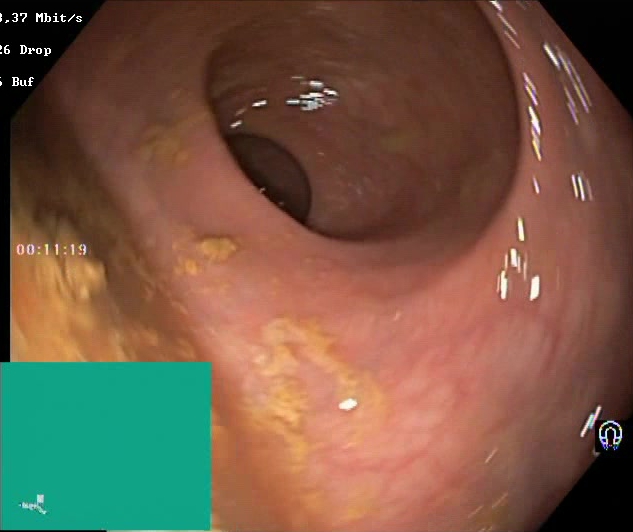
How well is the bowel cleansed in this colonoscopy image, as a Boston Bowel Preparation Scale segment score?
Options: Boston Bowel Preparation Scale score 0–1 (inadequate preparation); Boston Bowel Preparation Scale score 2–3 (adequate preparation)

Boston Bowel Preparation Scale score 0–1 (inadequate preparation)